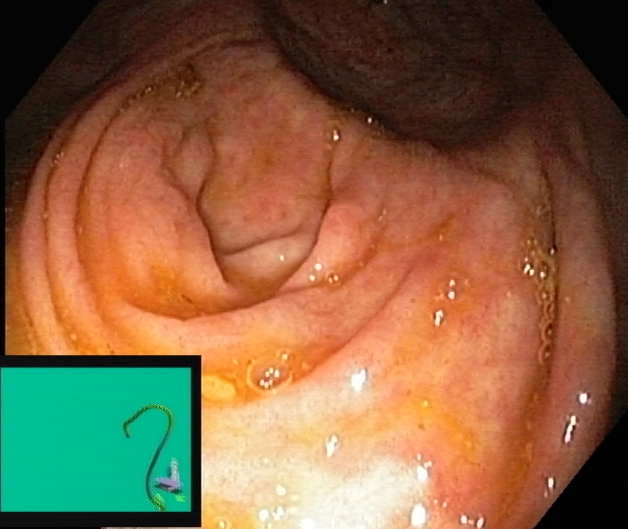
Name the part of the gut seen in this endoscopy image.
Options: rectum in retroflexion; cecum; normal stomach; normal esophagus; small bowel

cecum